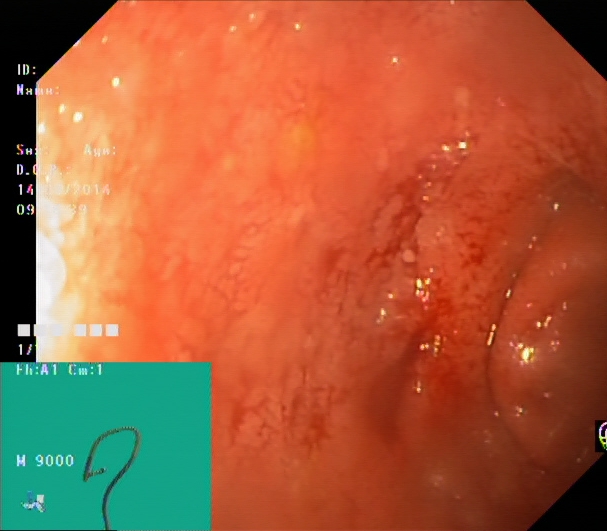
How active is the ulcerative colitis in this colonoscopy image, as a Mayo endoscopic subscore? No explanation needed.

ulcerative colitis, Mayo endoscopic subscore 2